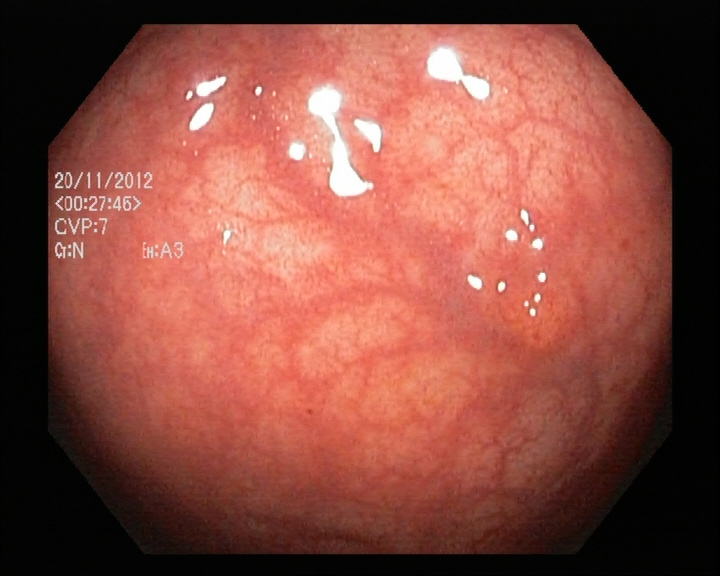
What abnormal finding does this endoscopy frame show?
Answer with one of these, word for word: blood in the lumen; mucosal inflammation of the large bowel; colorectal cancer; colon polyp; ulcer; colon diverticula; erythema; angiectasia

colon polyp